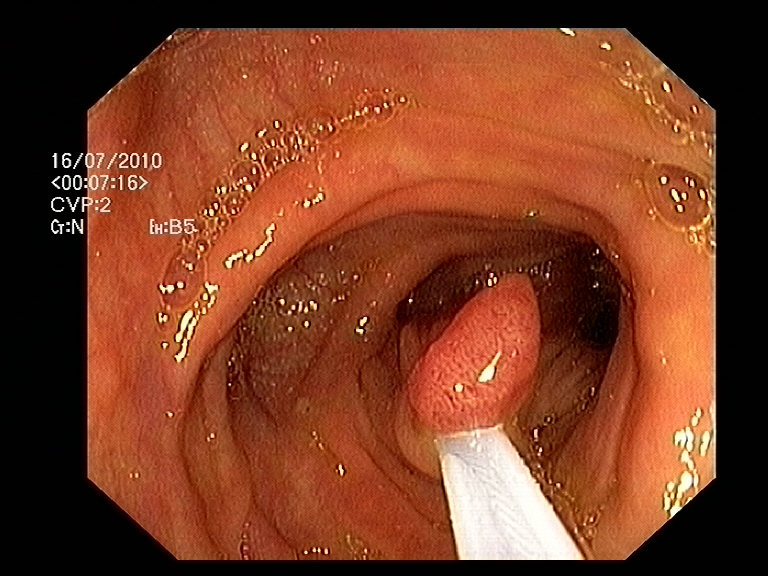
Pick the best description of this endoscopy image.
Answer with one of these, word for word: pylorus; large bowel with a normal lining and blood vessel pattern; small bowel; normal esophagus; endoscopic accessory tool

endoscopic accessory tool